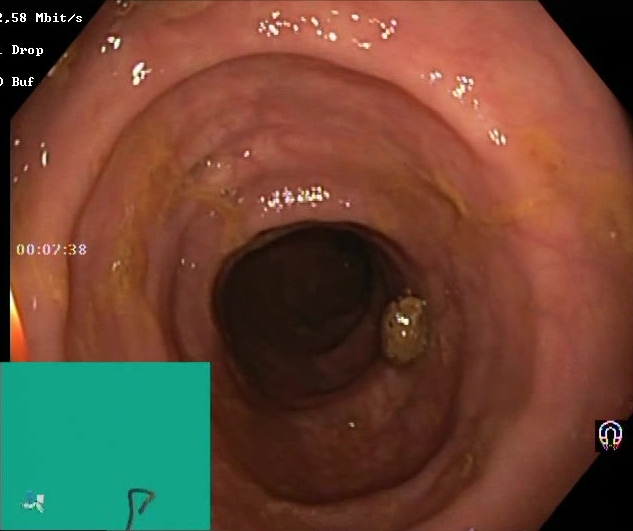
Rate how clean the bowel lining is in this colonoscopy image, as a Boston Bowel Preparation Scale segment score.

Boston Bowel Preparation Scale score 2–3 (adequate preparation)